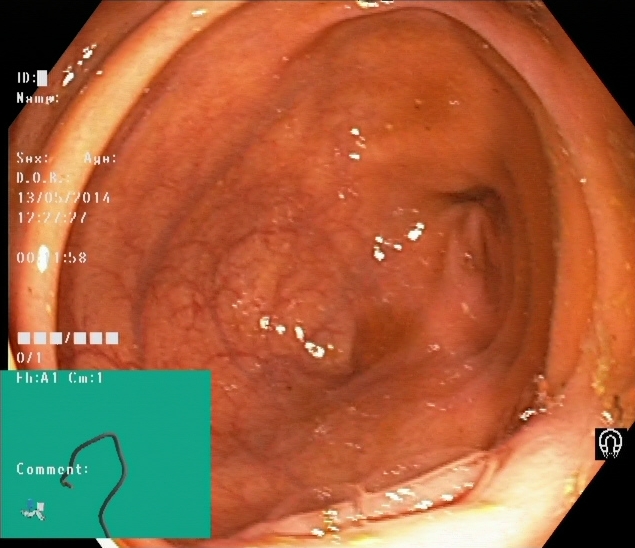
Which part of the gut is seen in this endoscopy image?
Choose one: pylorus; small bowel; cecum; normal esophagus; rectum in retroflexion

cecum